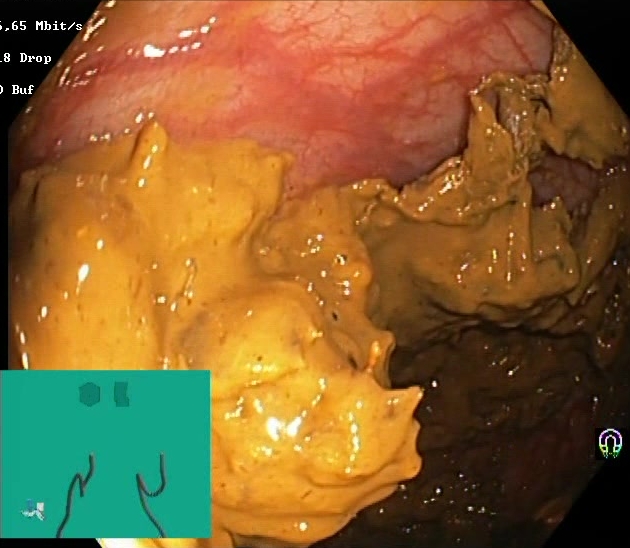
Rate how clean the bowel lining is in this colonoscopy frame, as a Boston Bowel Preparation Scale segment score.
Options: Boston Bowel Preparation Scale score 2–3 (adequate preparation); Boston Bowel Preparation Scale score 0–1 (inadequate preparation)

Boston Bowel Preparation Scale score 0–1 (inadequate preparation)